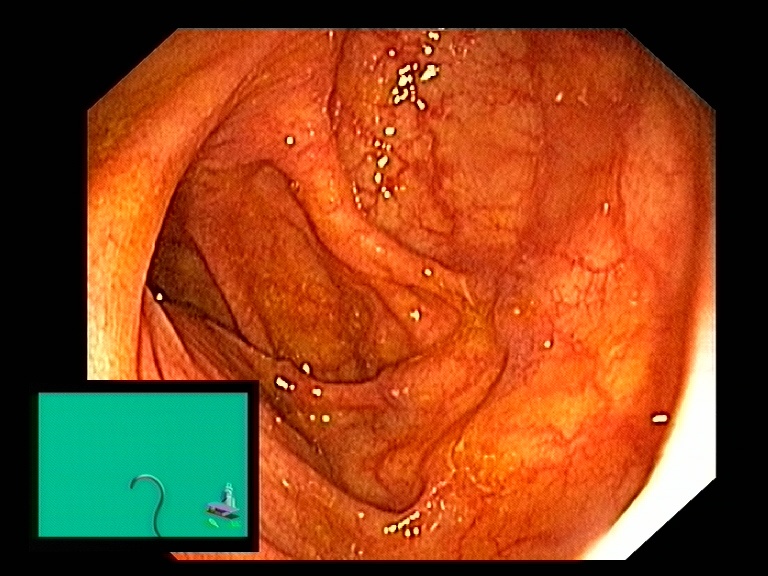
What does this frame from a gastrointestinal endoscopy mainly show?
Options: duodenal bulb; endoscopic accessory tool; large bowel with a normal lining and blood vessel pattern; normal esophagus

large bowel with a normal lining and blood vessel pattern